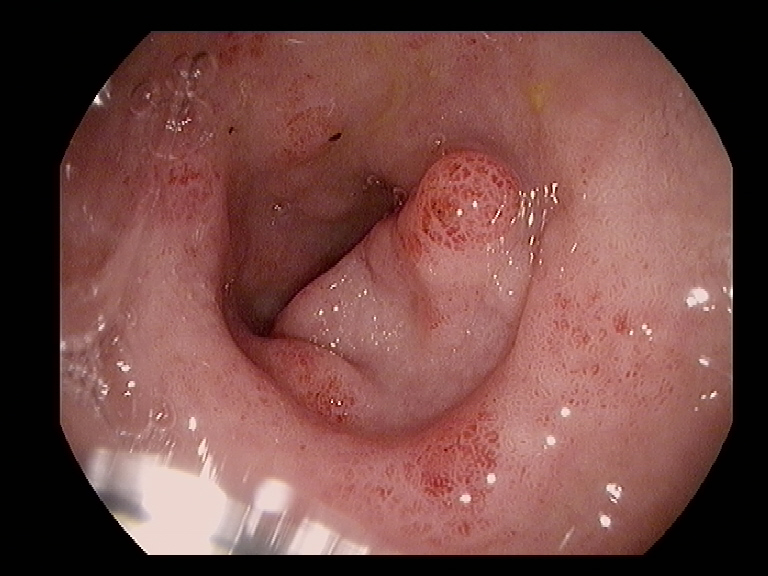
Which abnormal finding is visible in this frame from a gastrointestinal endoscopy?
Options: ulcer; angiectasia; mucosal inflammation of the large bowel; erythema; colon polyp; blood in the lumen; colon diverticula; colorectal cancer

colon polyp